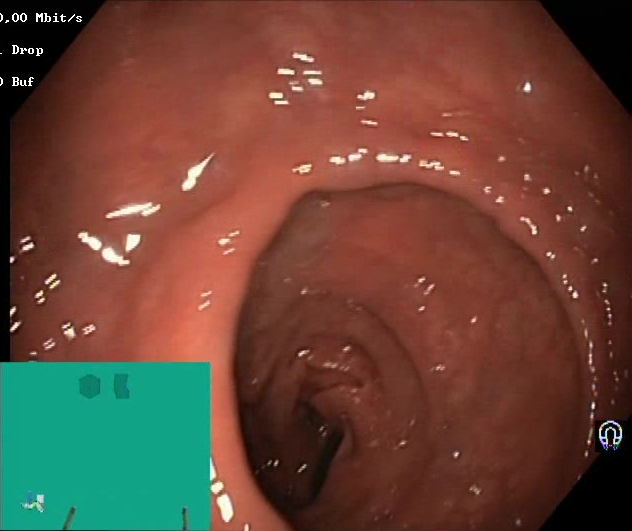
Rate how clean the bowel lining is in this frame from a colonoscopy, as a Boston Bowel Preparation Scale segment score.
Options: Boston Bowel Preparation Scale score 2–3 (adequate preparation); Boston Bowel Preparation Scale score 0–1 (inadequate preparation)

Boston Bowel Preparation Scale score 2–3 (adequate preparation)